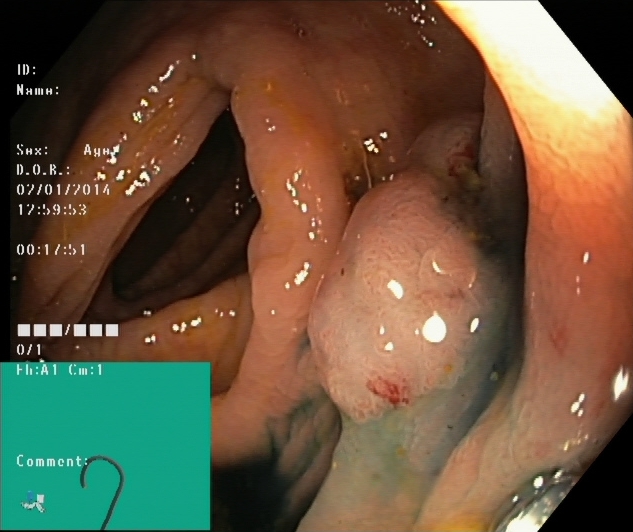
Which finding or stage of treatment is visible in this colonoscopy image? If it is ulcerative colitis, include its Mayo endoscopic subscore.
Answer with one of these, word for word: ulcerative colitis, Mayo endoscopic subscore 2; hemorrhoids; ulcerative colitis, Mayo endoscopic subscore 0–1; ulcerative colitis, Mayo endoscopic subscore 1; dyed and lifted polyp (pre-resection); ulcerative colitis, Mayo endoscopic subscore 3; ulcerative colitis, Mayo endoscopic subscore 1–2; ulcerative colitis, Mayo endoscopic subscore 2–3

dyed and lifted polyp (pre-resection)